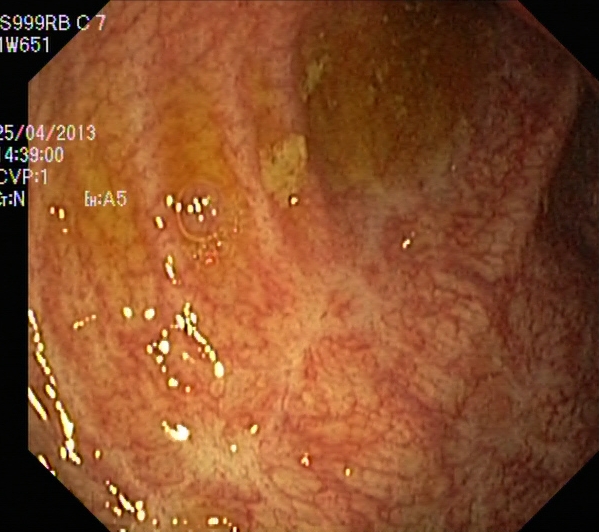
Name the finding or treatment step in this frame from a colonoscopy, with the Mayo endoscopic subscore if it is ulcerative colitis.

ulcerative colitis, Mayo endoscopic subscore 0–1